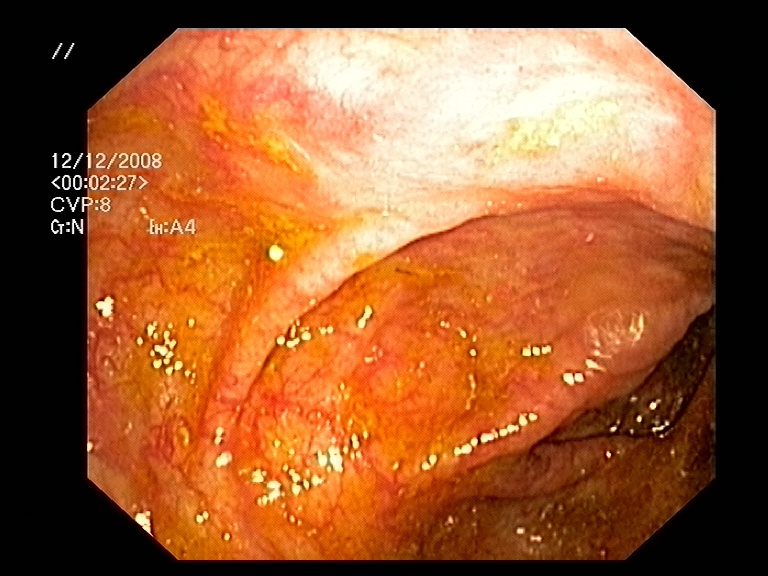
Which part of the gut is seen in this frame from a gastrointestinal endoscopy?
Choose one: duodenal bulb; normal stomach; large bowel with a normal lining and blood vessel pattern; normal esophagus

large bowel with a normal lining and blood vessel pattern